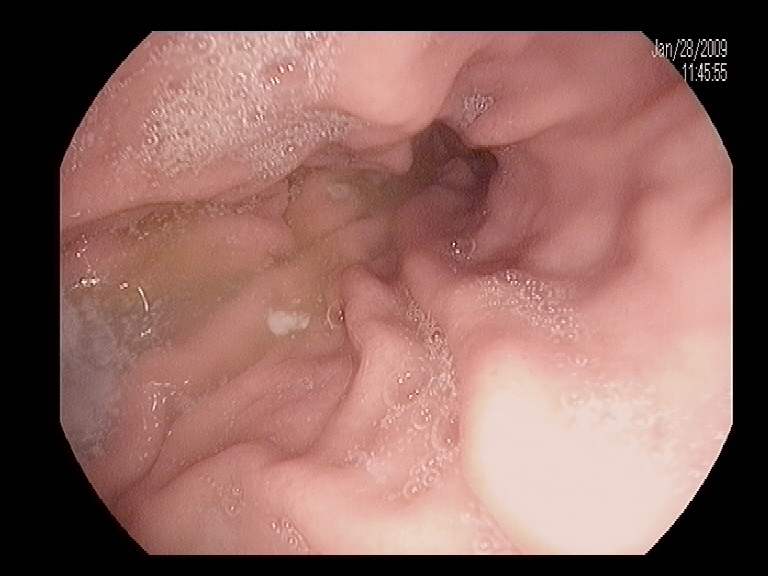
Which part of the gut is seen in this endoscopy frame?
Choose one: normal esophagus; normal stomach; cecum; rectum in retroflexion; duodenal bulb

normal stomach